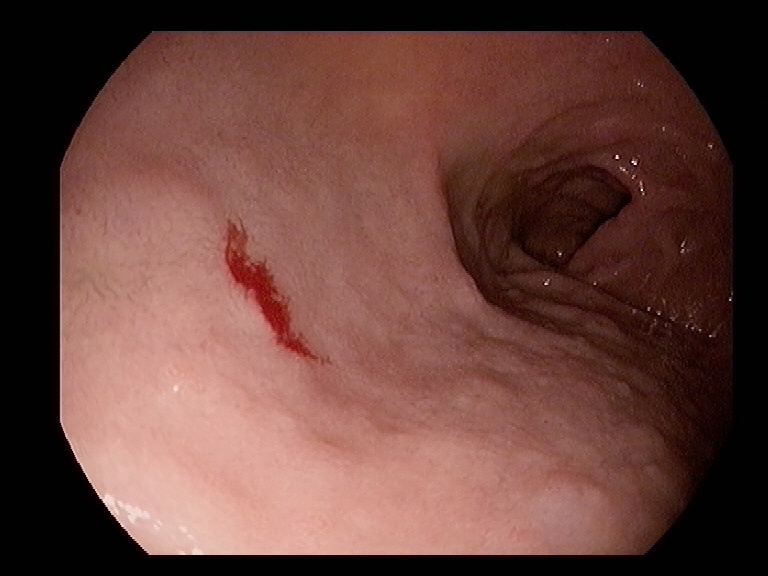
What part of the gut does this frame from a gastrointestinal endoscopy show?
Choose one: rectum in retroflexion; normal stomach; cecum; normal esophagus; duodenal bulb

normal stomach